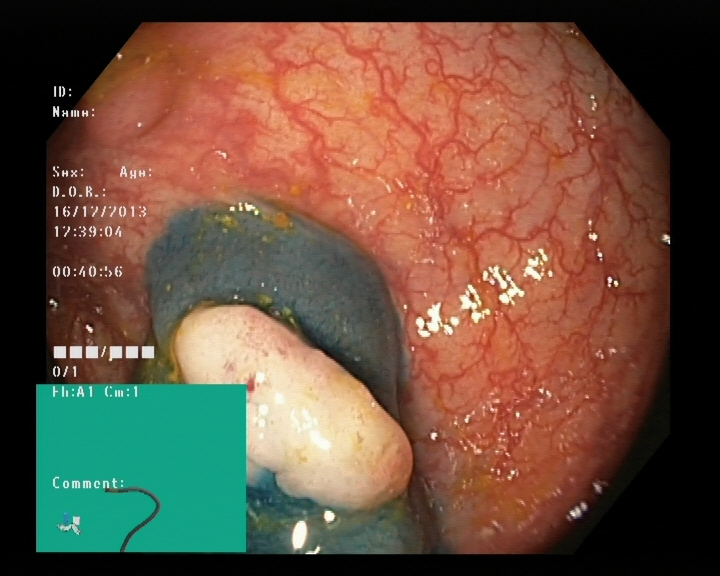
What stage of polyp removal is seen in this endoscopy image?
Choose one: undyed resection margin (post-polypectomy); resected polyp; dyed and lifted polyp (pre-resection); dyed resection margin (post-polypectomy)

dyed and lifted polyp (pre-resection)